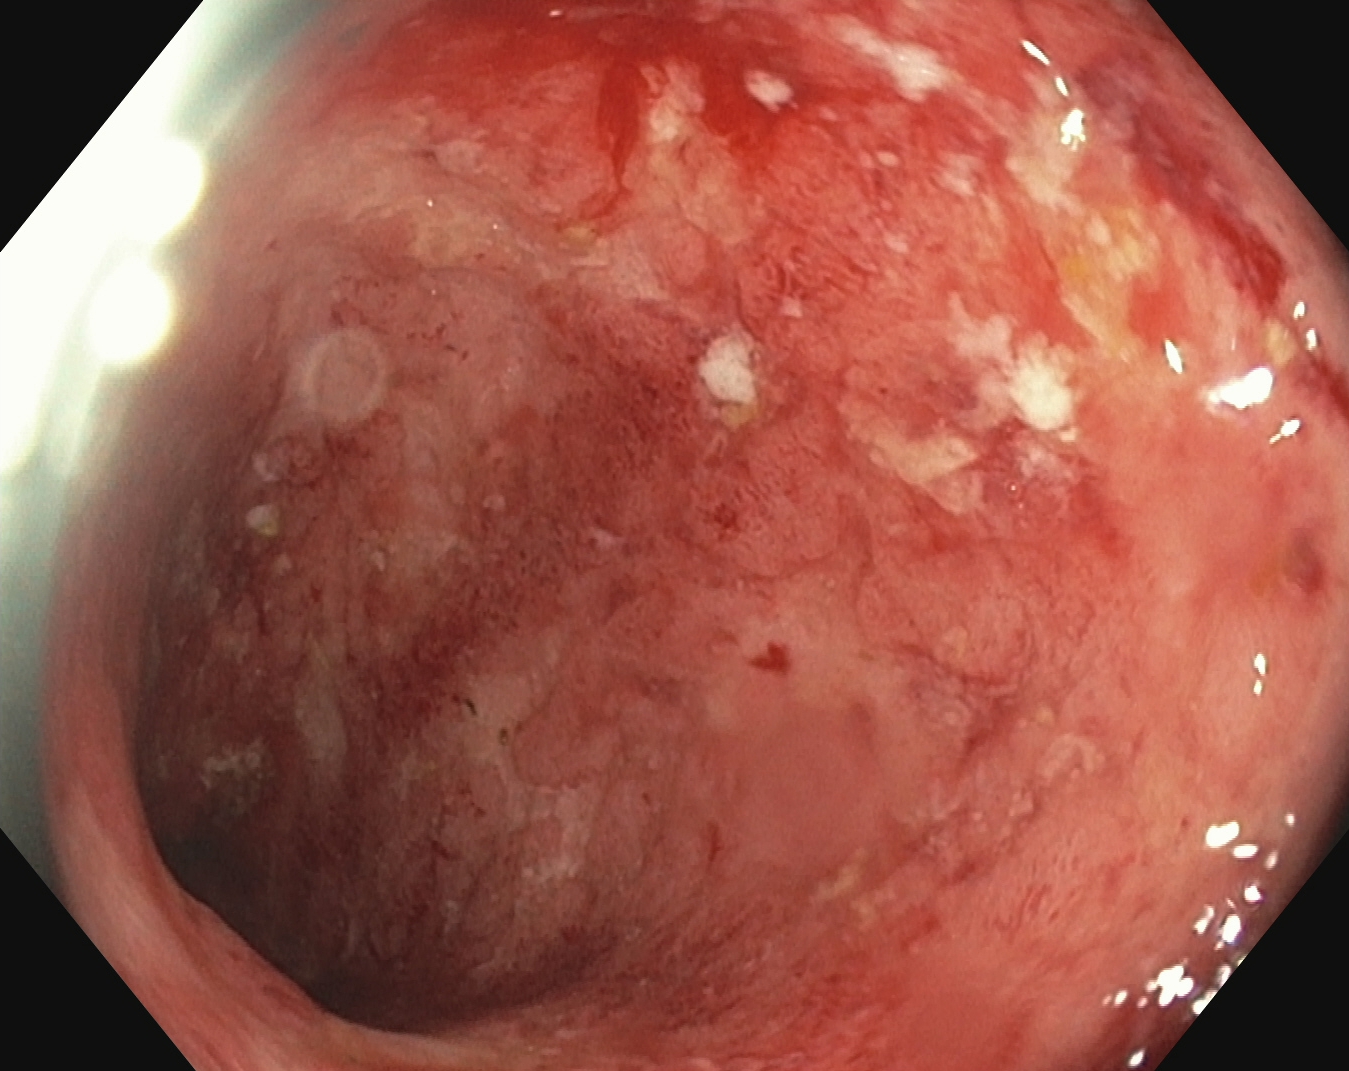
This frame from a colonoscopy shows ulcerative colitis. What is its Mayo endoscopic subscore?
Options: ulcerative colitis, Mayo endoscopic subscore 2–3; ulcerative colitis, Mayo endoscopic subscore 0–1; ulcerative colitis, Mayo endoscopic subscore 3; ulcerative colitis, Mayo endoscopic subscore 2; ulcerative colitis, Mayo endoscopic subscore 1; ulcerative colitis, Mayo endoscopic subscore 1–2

ulcerative colitis, Mayo endoscopic subscore 3